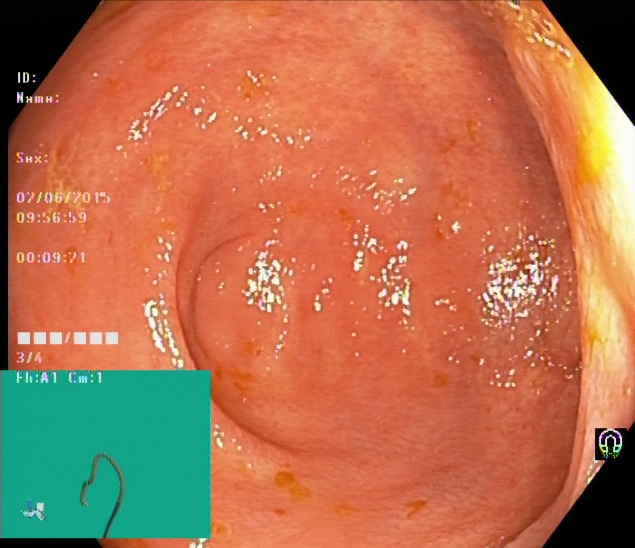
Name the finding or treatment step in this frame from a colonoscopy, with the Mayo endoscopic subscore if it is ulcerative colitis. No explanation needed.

ulcerative colitis, Mayo endoscopic subscore 1